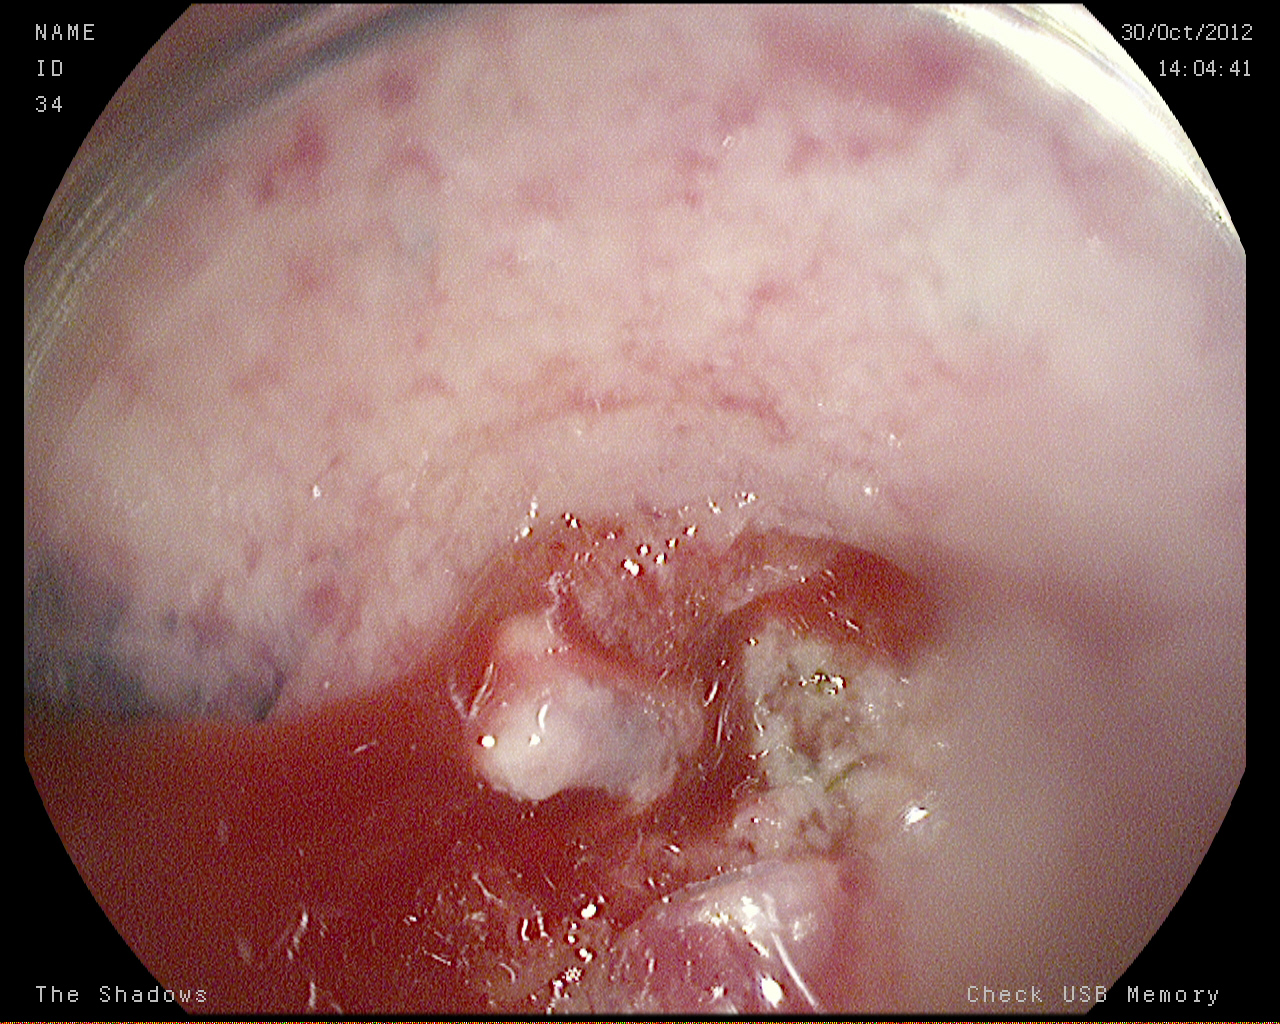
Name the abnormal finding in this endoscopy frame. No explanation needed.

blood in the lumen